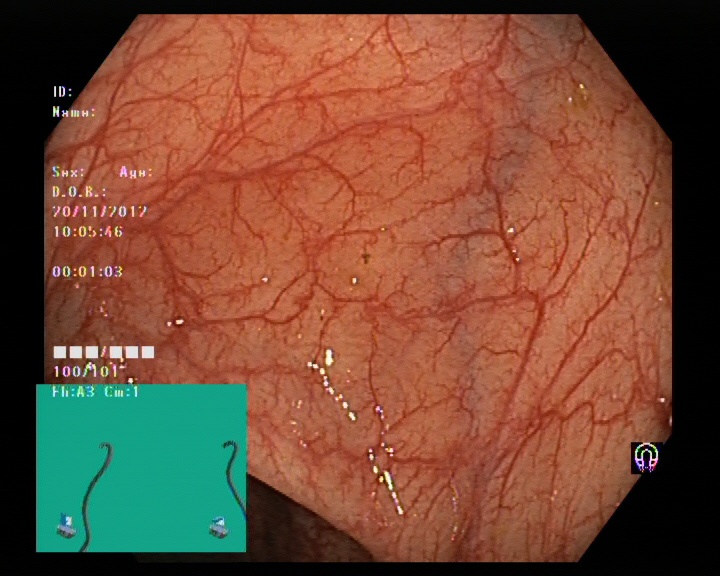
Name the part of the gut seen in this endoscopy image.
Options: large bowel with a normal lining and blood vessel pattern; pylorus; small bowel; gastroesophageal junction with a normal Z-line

large bowel with a normal lining and blood vessel pattern